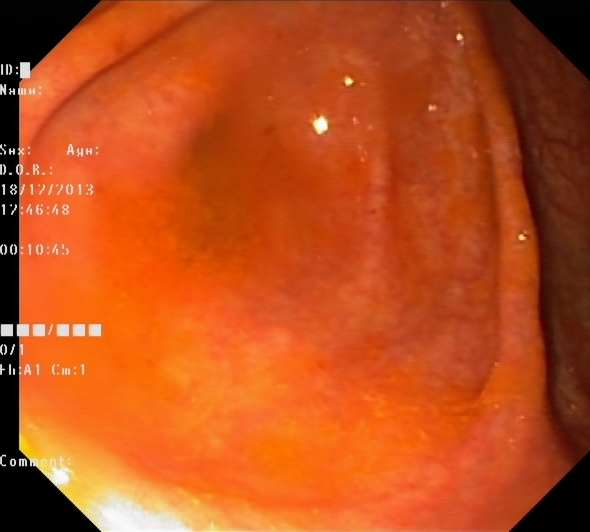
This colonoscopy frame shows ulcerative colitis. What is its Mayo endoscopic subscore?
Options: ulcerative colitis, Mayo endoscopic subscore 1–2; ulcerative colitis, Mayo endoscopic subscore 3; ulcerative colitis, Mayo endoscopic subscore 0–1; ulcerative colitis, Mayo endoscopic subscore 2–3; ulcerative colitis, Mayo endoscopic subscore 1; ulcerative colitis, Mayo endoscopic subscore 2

ulcerative colitis, Mayo endoscopic subscore 1